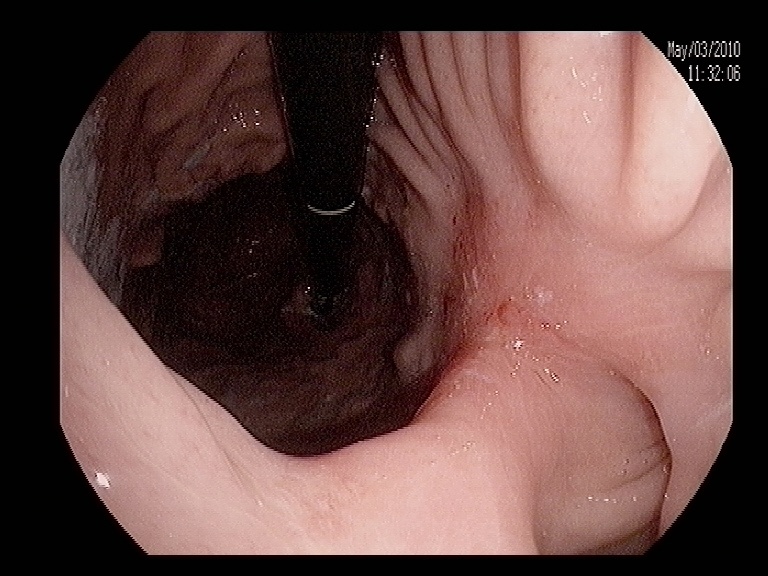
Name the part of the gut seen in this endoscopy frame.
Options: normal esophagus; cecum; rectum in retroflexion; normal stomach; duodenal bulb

normal stomach